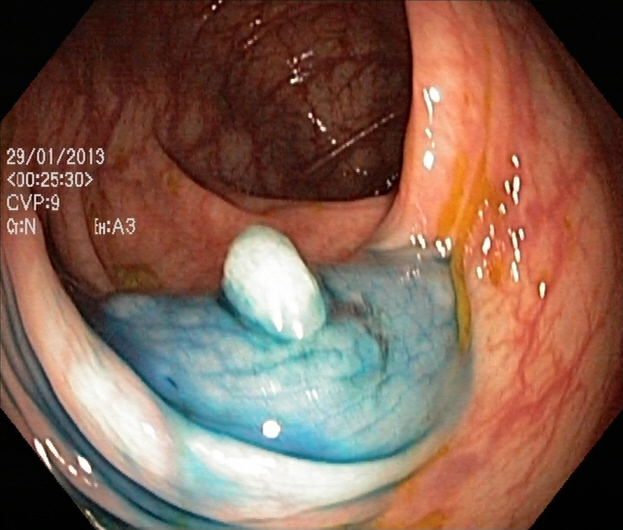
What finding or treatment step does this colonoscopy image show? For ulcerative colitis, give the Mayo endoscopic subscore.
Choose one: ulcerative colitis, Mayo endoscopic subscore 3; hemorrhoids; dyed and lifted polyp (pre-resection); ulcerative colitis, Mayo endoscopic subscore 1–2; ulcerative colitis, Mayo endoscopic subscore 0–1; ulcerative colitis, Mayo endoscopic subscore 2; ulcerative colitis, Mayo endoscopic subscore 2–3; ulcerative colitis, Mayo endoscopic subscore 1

dyed and lifted polyp (pre-resection)